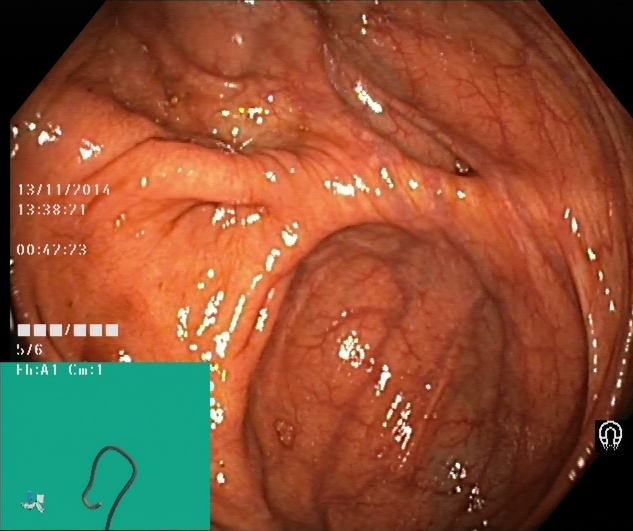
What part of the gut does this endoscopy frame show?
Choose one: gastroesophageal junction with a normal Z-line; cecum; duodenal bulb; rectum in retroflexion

cecum